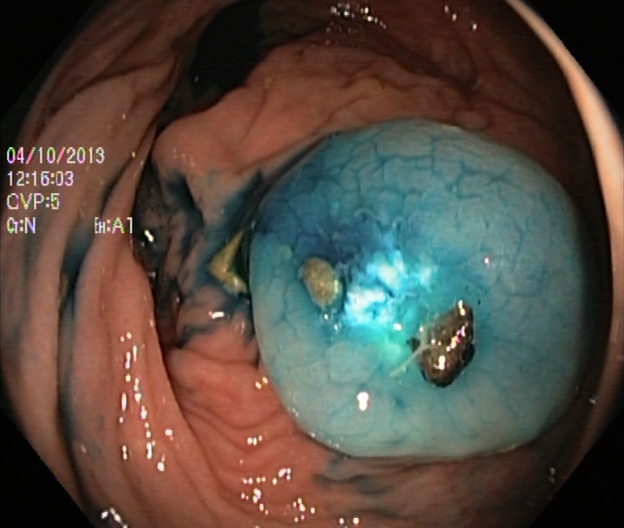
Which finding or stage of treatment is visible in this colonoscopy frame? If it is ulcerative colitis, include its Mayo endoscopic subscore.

dyed and lifted polyp (pre-resection)